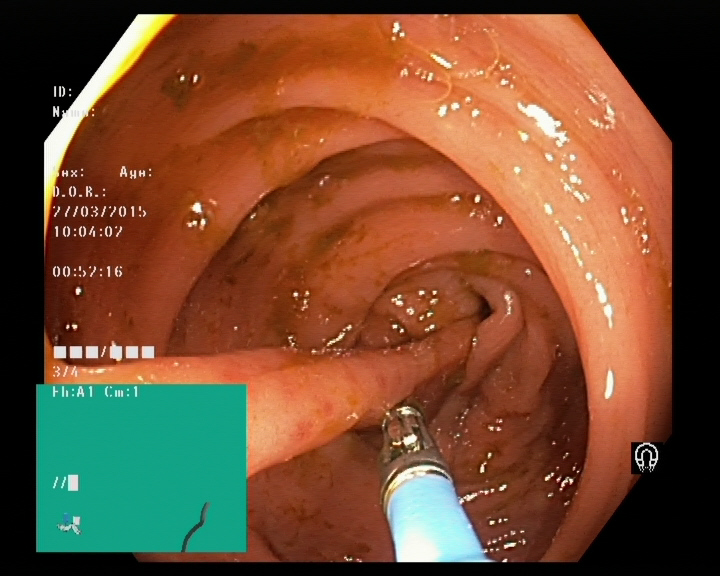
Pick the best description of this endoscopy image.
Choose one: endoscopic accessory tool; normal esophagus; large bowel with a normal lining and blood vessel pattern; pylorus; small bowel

endoscopic accessory tool